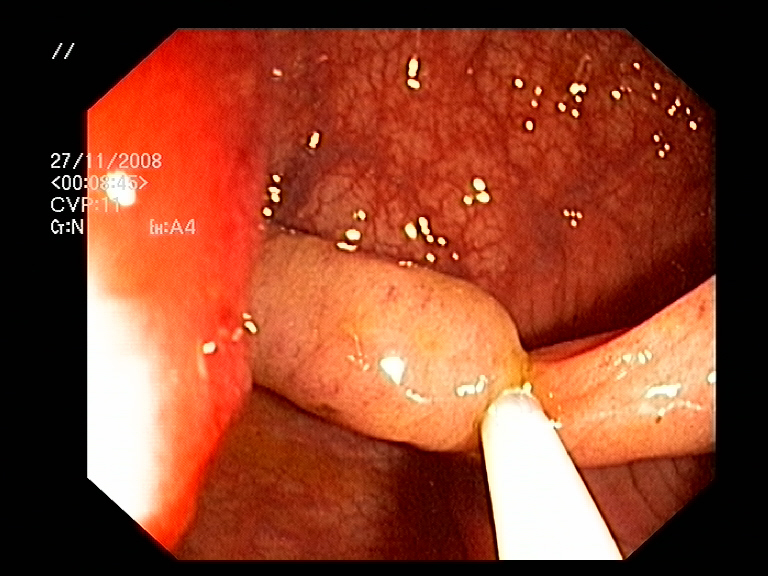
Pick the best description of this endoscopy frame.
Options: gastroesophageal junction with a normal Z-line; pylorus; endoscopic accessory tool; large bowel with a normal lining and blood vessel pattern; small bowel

endoscopic accessory tool